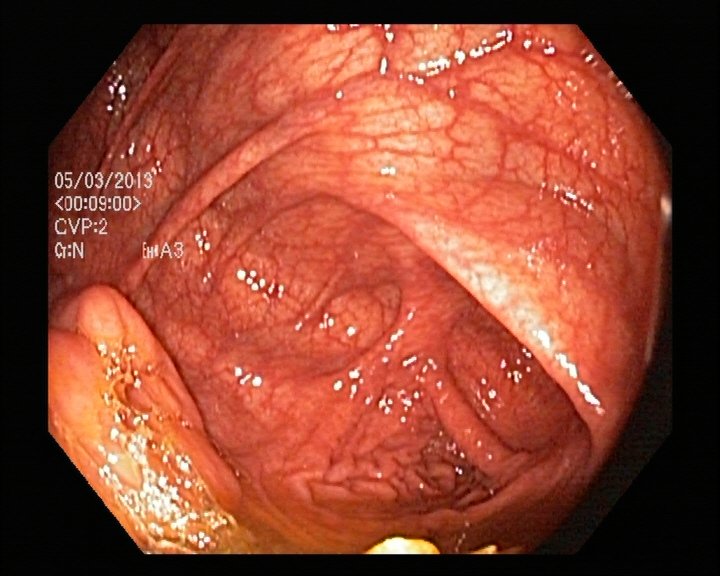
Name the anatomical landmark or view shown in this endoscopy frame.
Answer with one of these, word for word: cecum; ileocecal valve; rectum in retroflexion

ileocecal valve